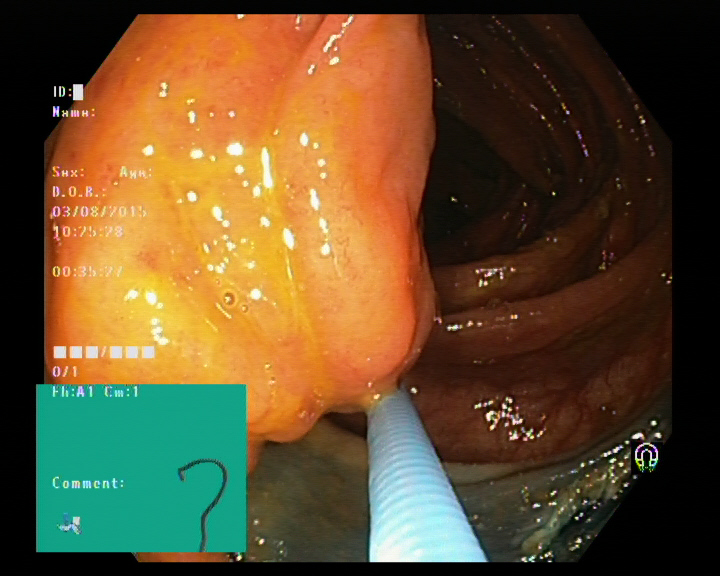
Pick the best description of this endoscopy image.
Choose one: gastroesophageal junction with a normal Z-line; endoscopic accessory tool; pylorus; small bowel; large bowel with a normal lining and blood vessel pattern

endoscopic accessory tool